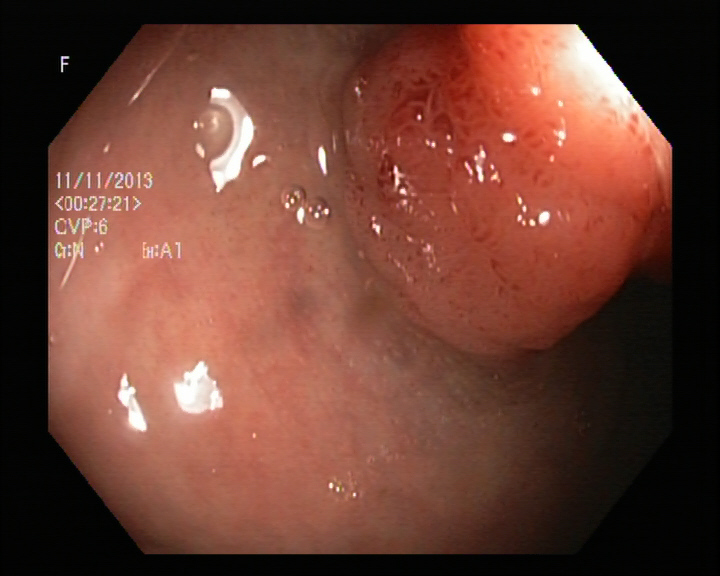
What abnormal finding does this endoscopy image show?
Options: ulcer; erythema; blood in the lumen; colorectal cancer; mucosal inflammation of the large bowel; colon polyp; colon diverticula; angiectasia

colon polyp